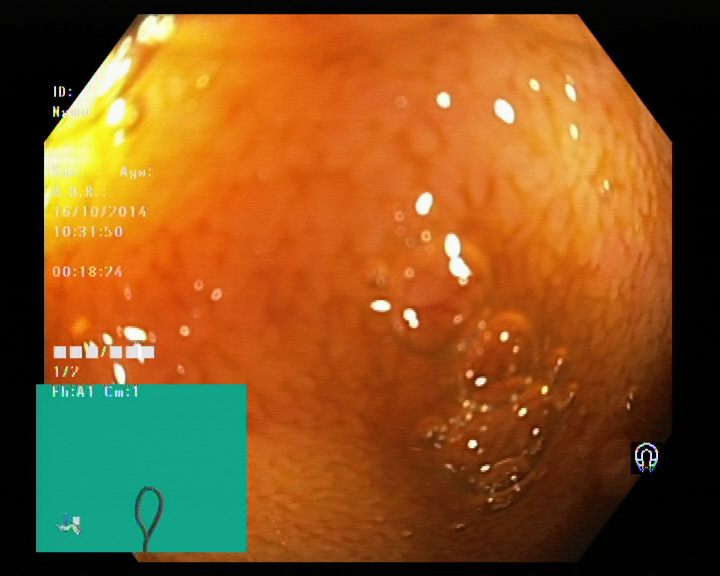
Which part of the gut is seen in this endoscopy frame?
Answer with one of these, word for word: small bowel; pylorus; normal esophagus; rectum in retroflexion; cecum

small bowel